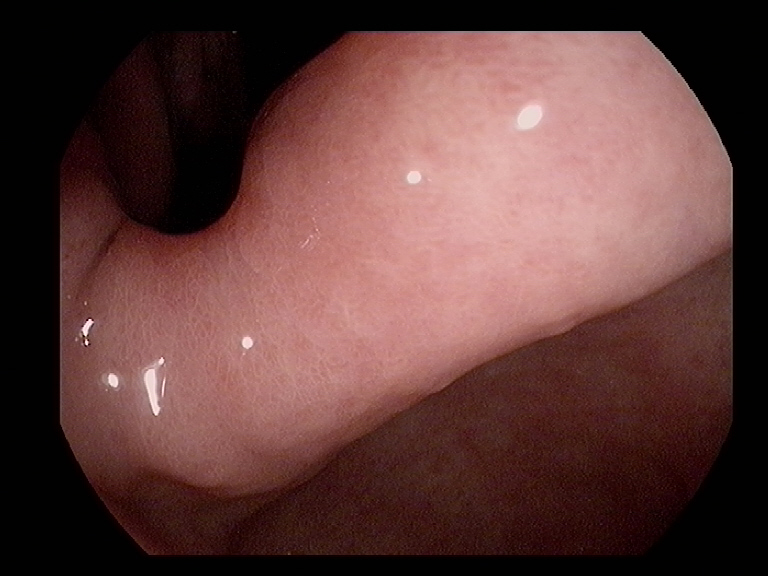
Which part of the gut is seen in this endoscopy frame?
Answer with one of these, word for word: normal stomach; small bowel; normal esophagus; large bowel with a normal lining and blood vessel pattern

normal stomach